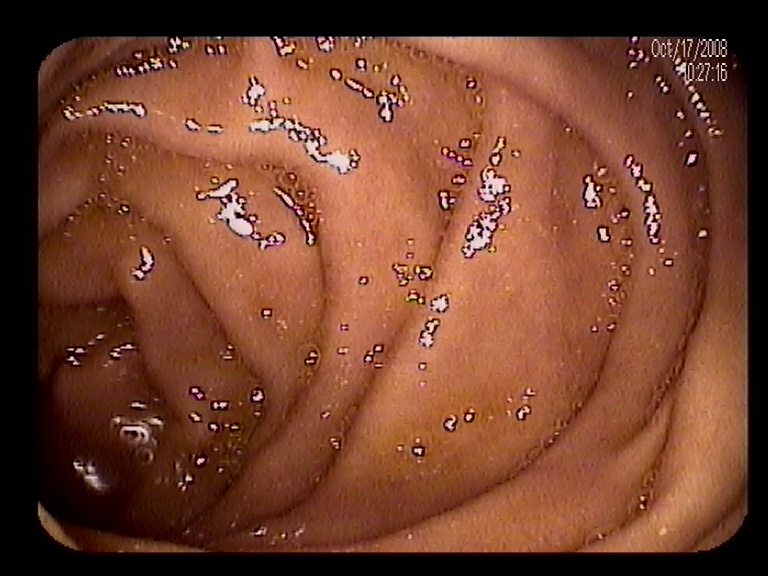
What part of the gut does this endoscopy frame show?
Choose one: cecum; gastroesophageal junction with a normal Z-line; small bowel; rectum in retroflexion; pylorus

small bowel